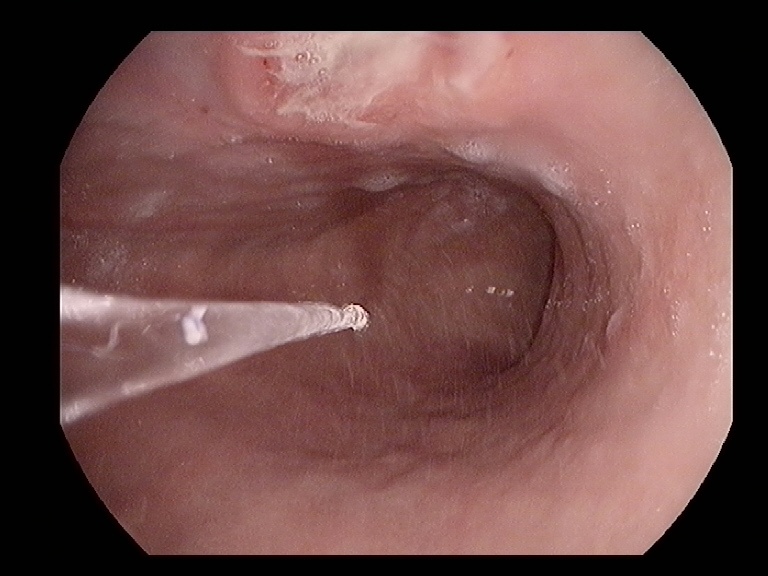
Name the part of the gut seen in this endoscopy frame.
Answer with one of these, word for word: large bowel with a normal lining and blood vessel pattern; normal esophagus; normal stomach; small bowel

normal stomach